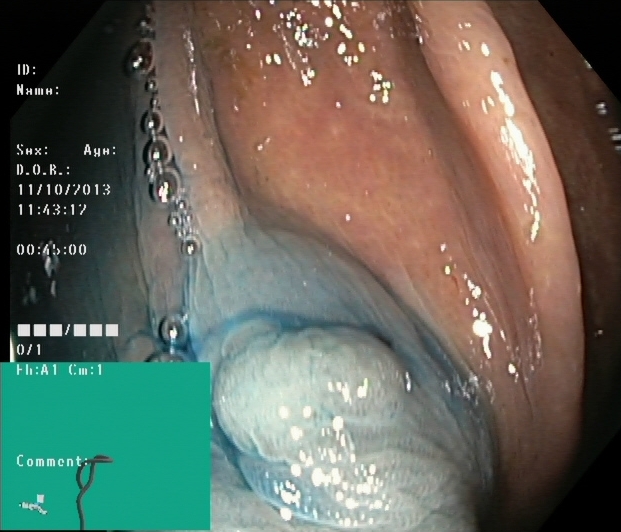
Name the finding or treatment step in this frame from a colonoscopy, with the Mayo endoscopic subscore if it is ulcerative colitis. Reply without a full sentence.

dyed and lifted polyp (pre-resection)